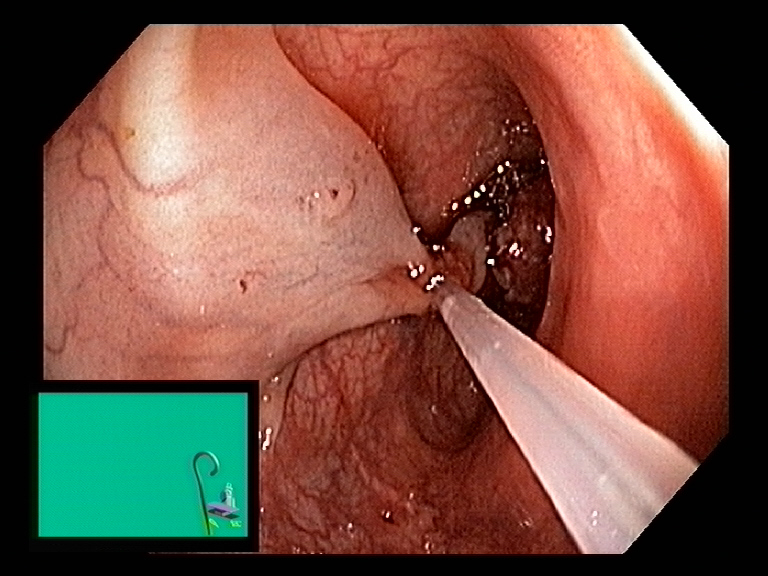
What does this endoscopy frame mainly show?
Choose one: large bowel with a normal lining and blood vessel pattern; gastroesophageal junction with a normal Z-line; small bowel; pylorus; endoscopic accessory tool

endoscopic accessory tool